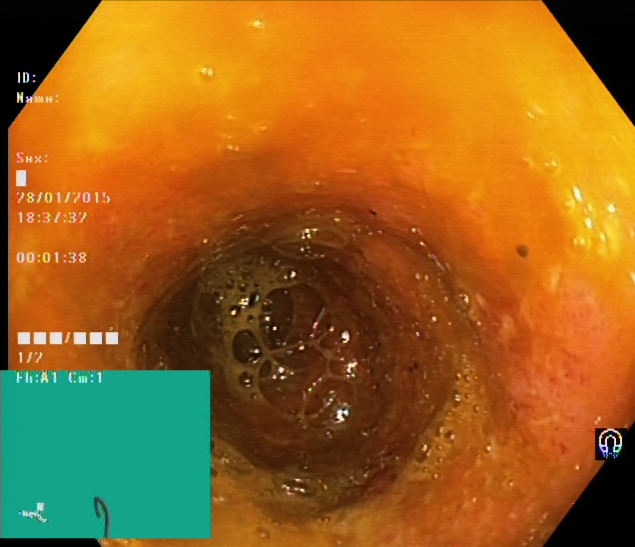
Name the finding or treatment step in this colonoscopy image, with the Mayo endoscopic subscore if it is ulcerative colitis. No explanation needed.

ulcerative colitis, Mayo endoscopic subscore 2